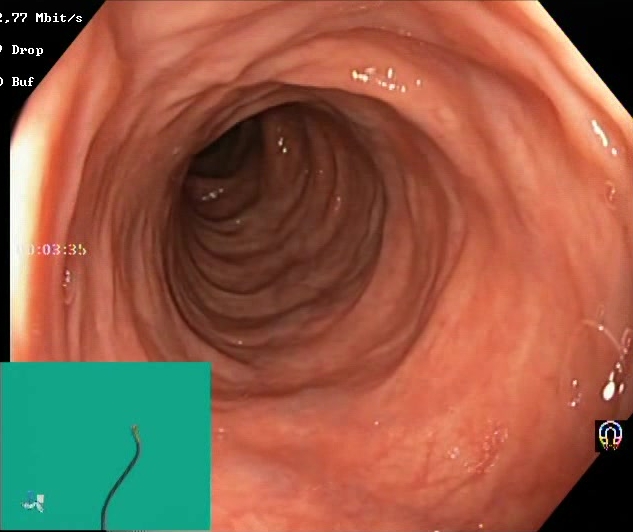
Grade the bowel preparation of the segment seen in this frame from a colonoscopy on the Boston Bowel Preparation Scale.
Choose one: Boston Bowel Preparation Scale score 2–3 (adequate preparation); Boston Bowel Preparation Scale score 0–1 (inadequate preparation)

Boston Bowel Preparation Scale score 2–3 (adequate preparation)